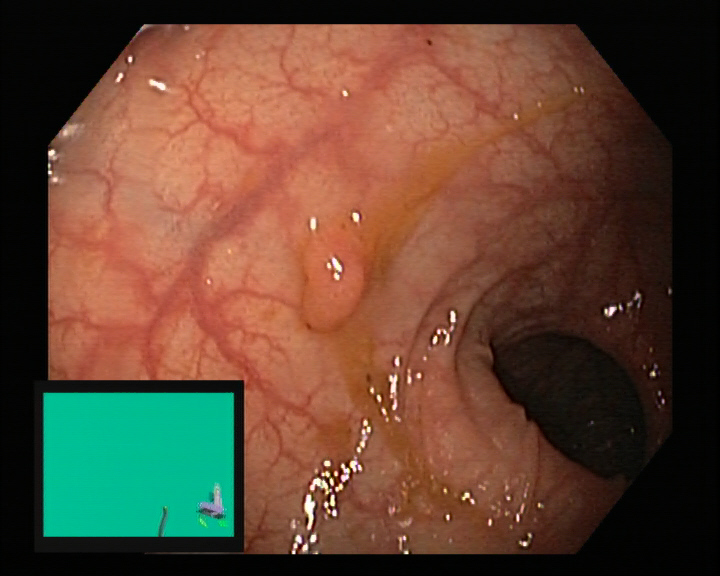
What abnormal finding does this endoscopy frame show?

colon polyp